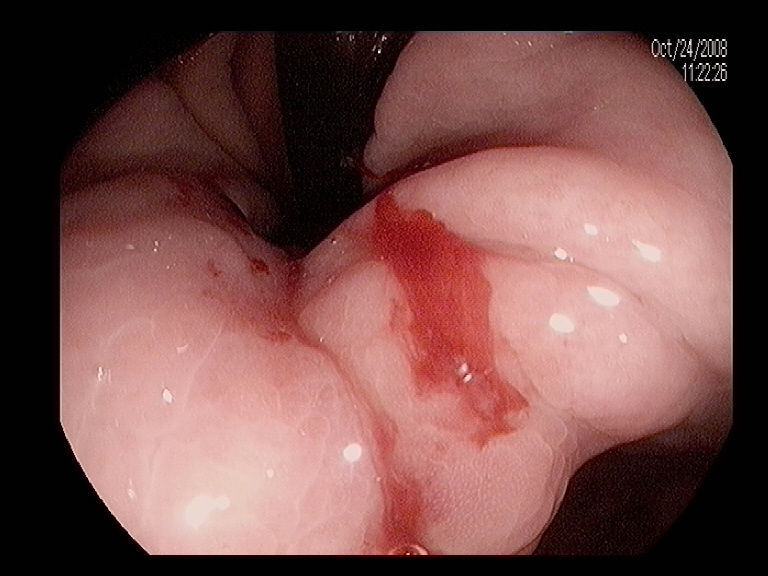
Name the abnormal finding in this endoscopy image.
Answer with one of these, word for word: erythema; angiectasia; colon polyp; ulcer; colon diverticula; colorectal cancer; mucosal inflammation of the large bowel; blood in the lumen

blood in the lumen